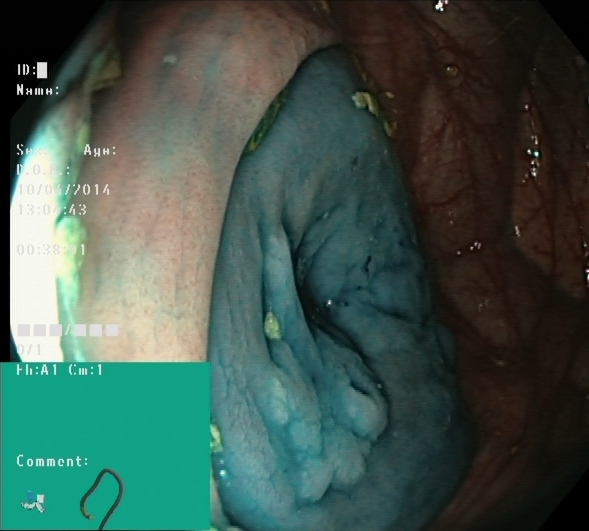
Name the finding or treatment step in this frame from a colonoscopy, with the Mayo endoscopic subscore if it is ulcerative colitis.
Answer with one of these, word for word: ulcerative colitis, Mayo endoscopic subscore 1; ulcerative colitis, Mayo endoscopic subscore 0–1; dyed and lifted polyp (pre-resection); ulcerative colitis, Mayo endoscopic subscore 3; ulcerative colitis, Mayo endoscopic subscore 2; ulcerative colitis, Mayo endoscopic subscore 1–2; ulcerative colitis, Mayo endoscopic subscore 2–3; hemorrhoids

dyed and lifted polyp (pre-resection)